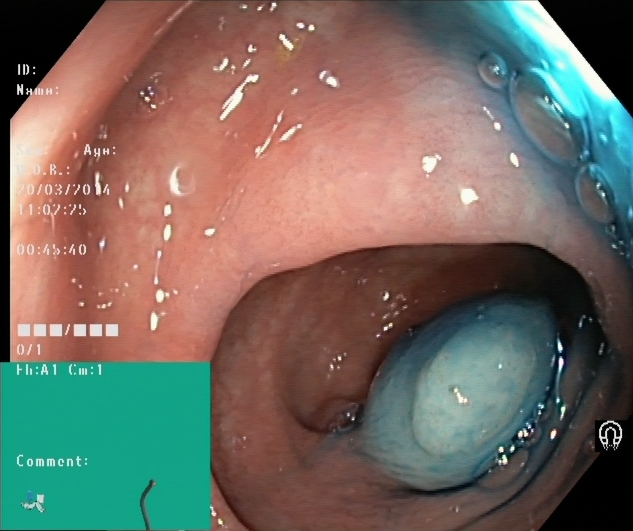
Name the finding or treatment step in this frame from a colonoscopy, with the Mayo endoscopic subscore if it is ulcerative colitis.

dyed and lifted polyp (pre-resection)